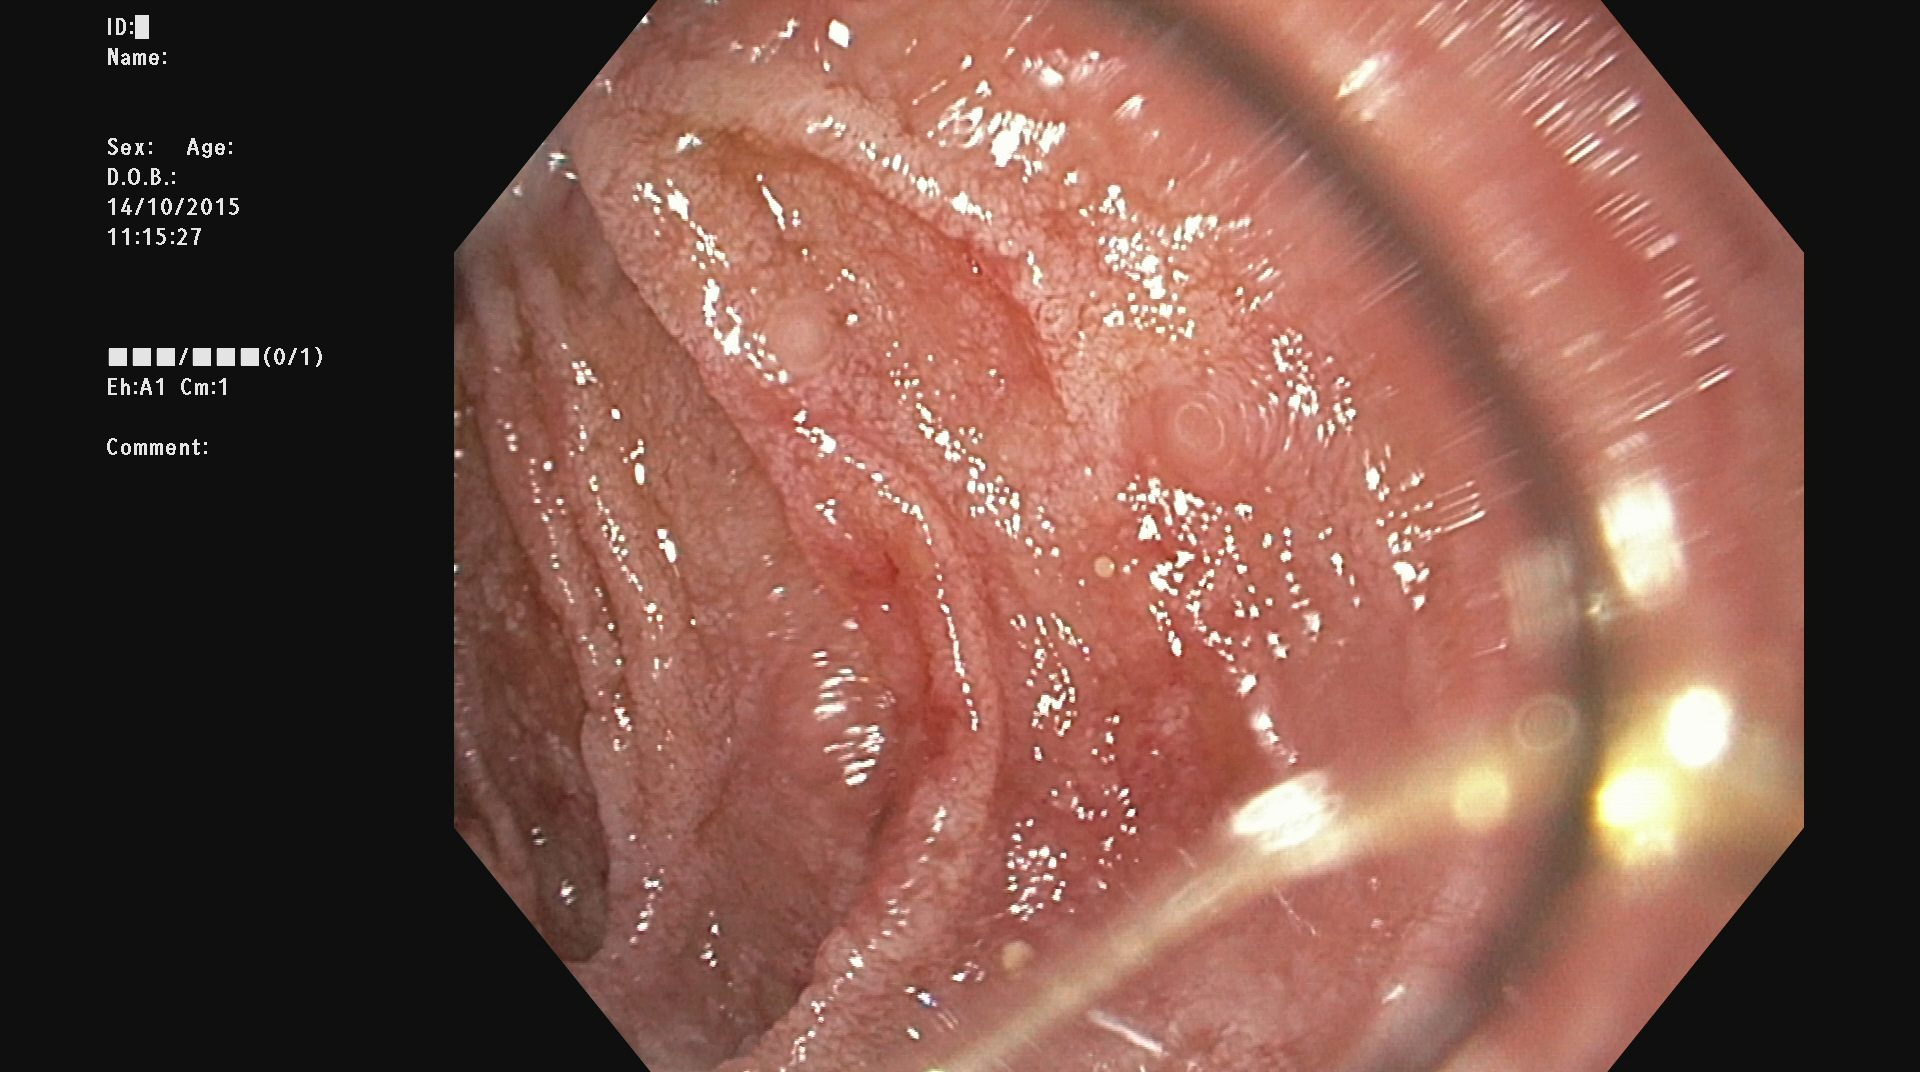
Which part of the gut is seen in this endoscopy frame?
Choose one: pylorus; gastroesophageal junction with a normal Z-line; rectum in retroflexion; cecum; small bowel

small bowel